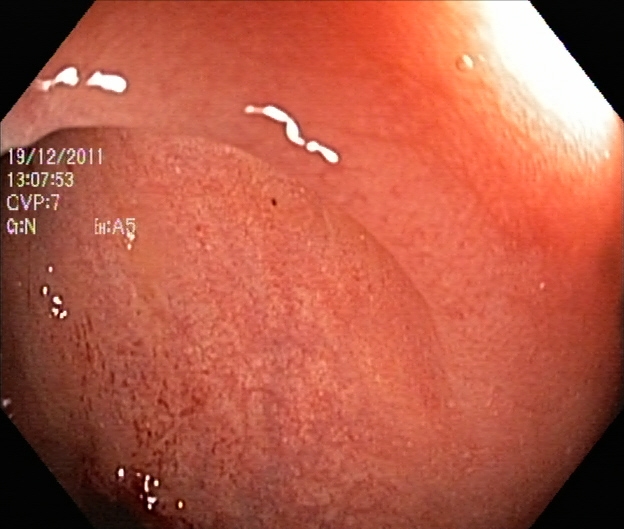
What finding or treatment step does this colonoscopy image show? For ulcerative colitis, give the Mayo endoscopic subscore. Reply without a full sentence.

ulcerative colitis, Mayo endoscopic subscore 1